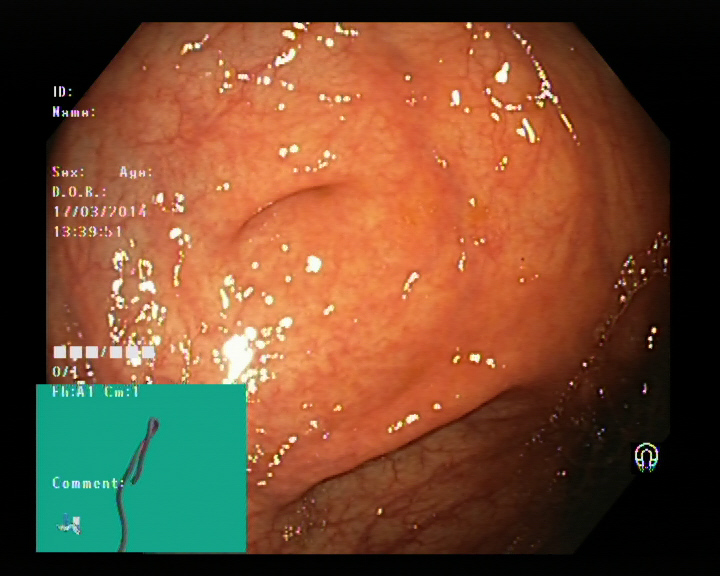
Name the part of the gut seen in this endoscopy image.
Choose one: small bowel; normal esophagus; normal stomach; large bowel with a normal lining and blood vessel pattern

large bowel with a normal lining and blood vessel pattern